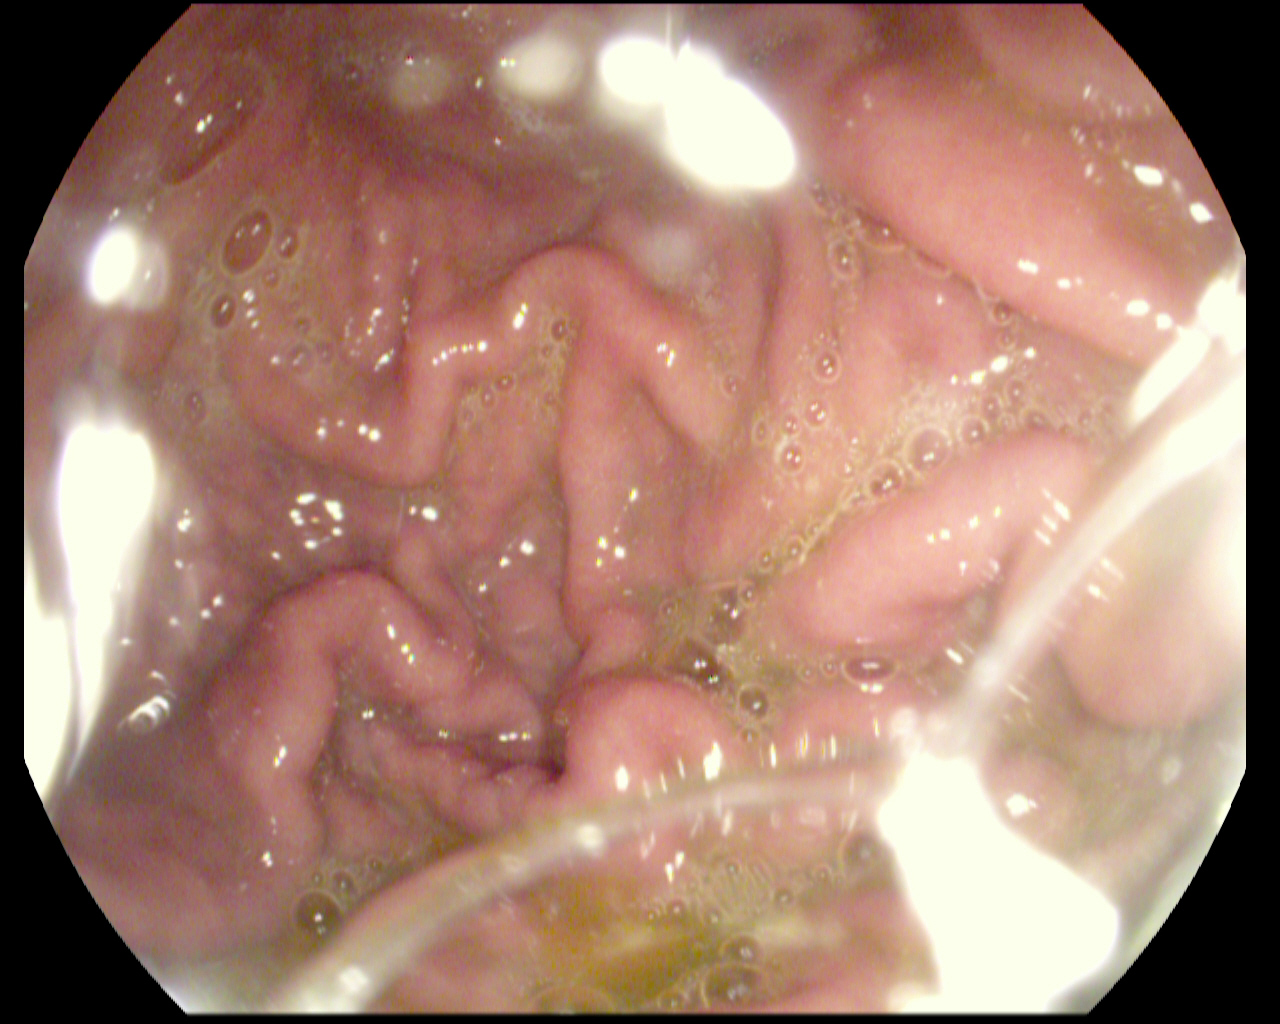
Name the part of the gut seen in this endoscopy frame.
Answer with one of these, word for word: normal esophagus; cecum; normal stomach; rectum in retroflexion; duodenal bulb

normal stomach